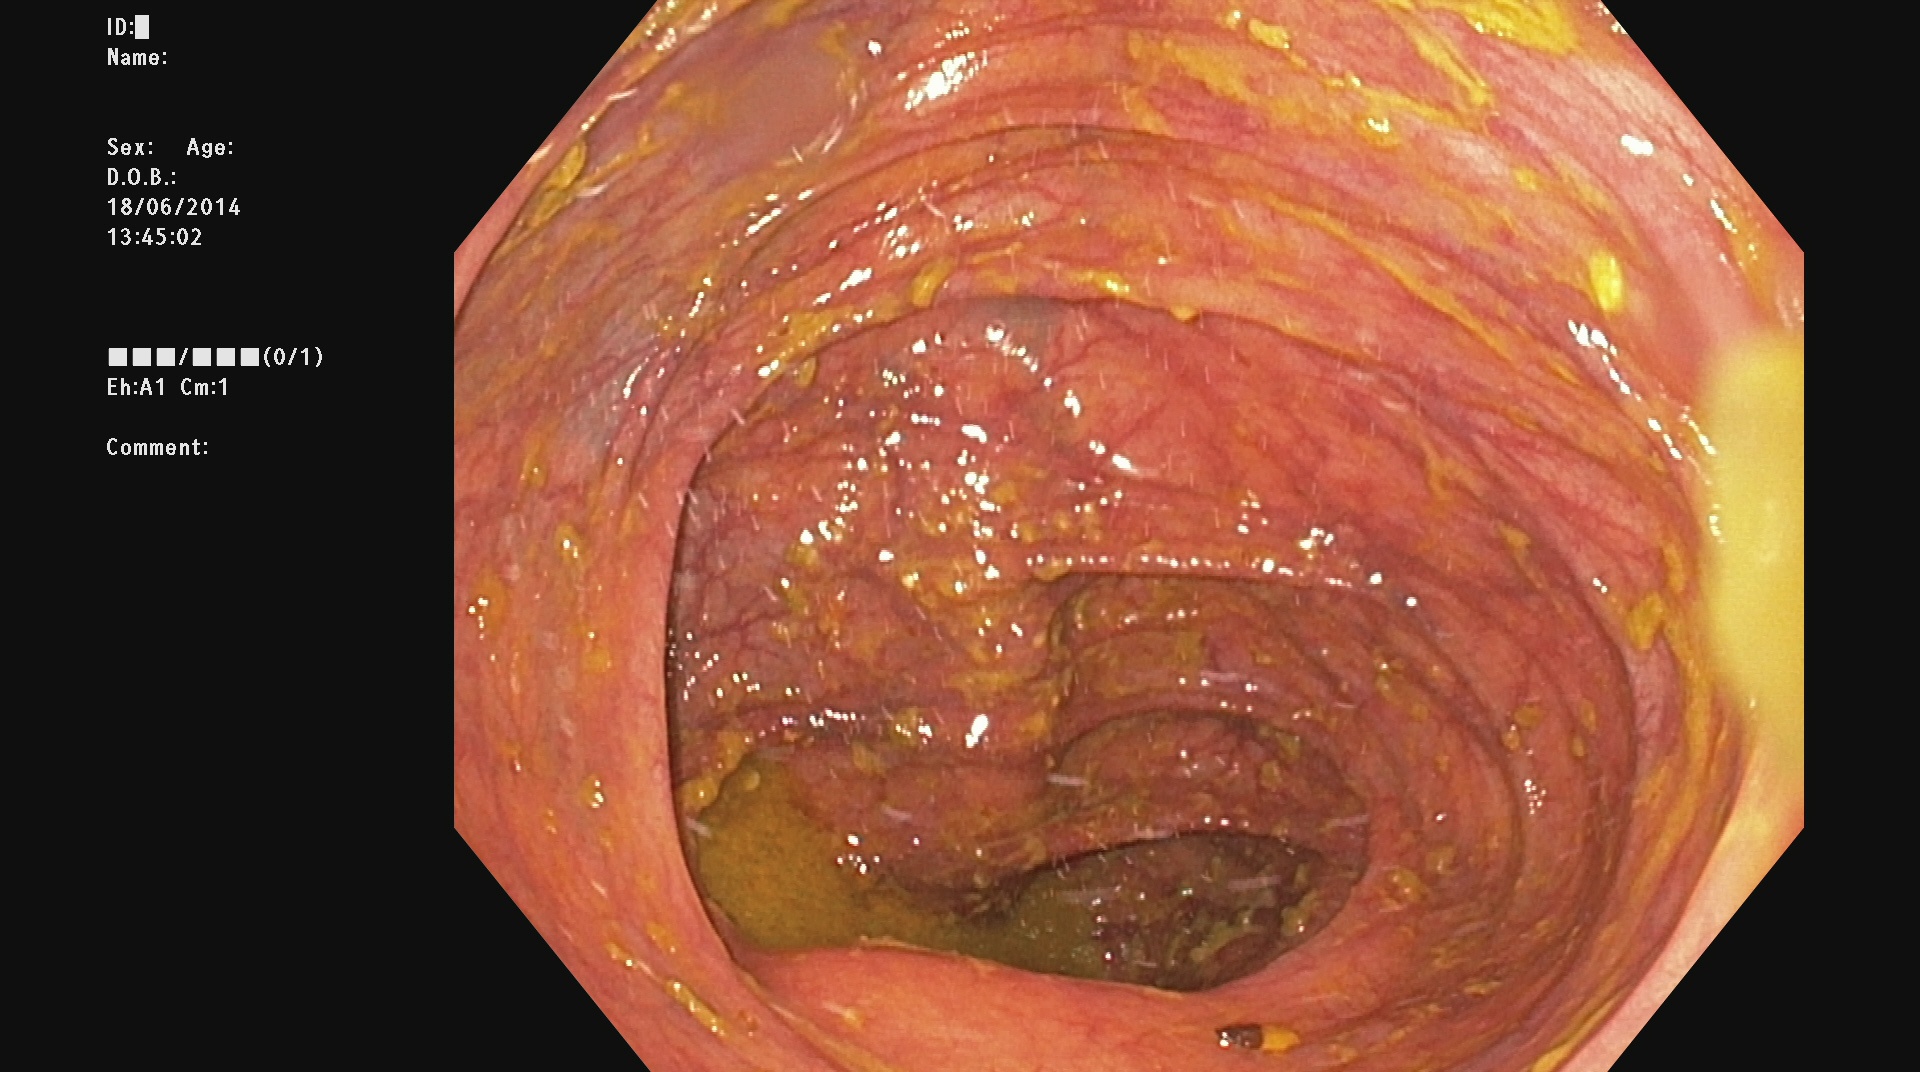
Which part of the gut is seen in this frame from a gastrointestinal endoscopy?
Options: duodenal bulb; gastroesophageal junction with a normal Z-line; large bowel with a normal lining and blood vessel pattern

large bowel with a normal lining and blood vessel pattern